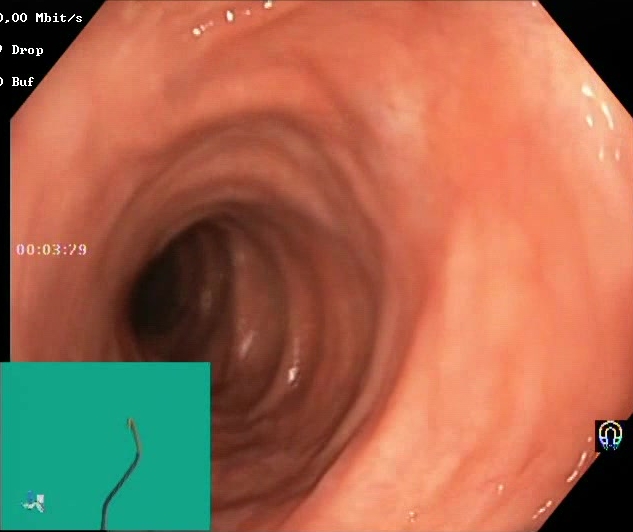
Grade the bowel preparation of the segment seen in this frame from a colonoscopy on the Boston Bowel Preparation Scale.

Boston Bowel Preparation Scale score 2–3 (adequate preparation)